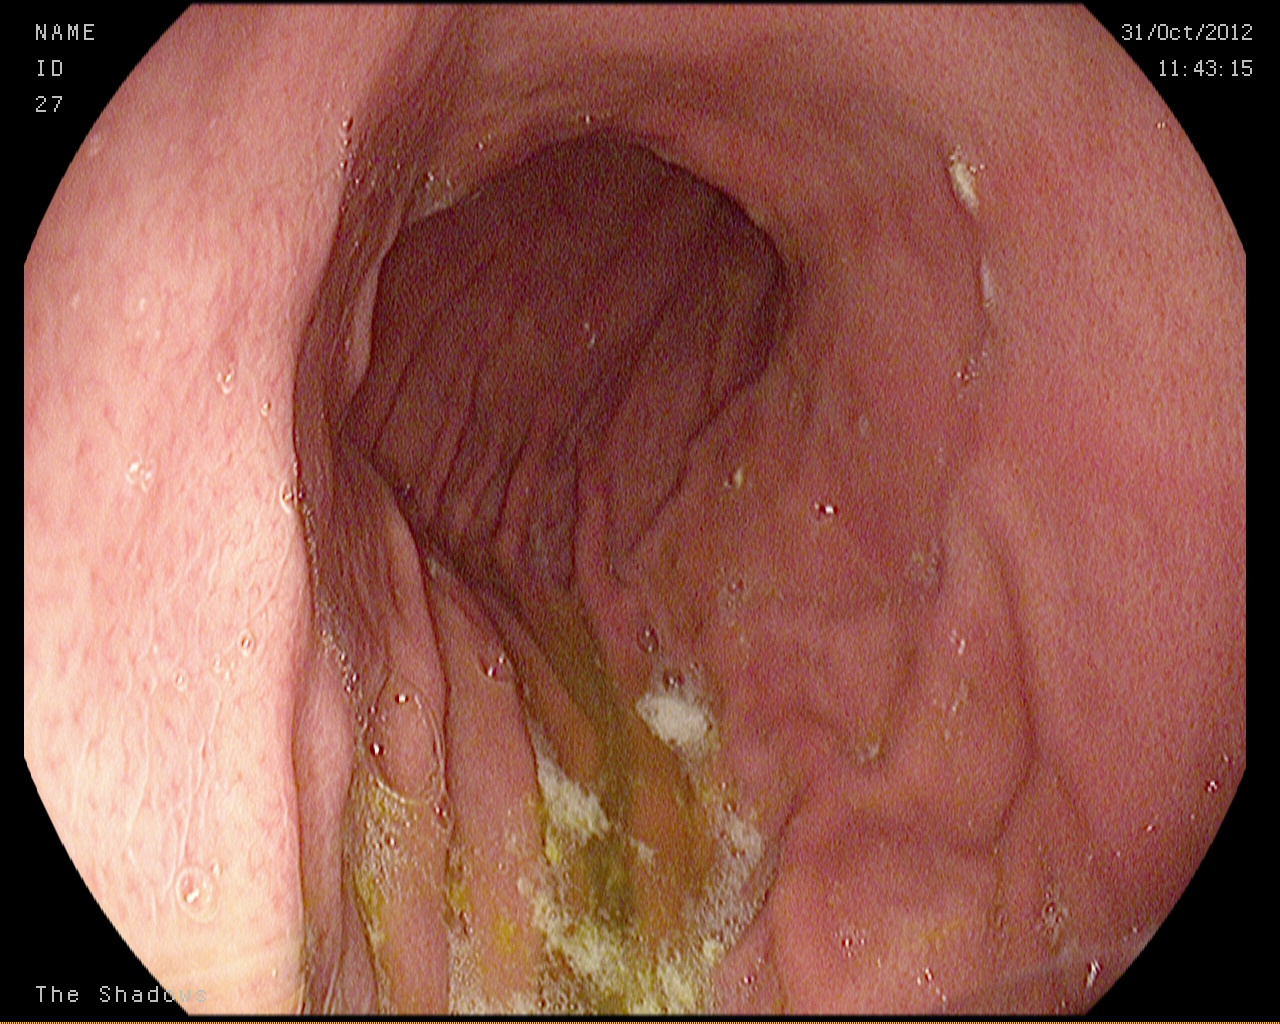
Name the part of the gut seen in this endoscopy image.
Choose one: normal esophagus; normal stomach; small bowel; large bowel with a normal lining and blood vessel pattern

normal stomach